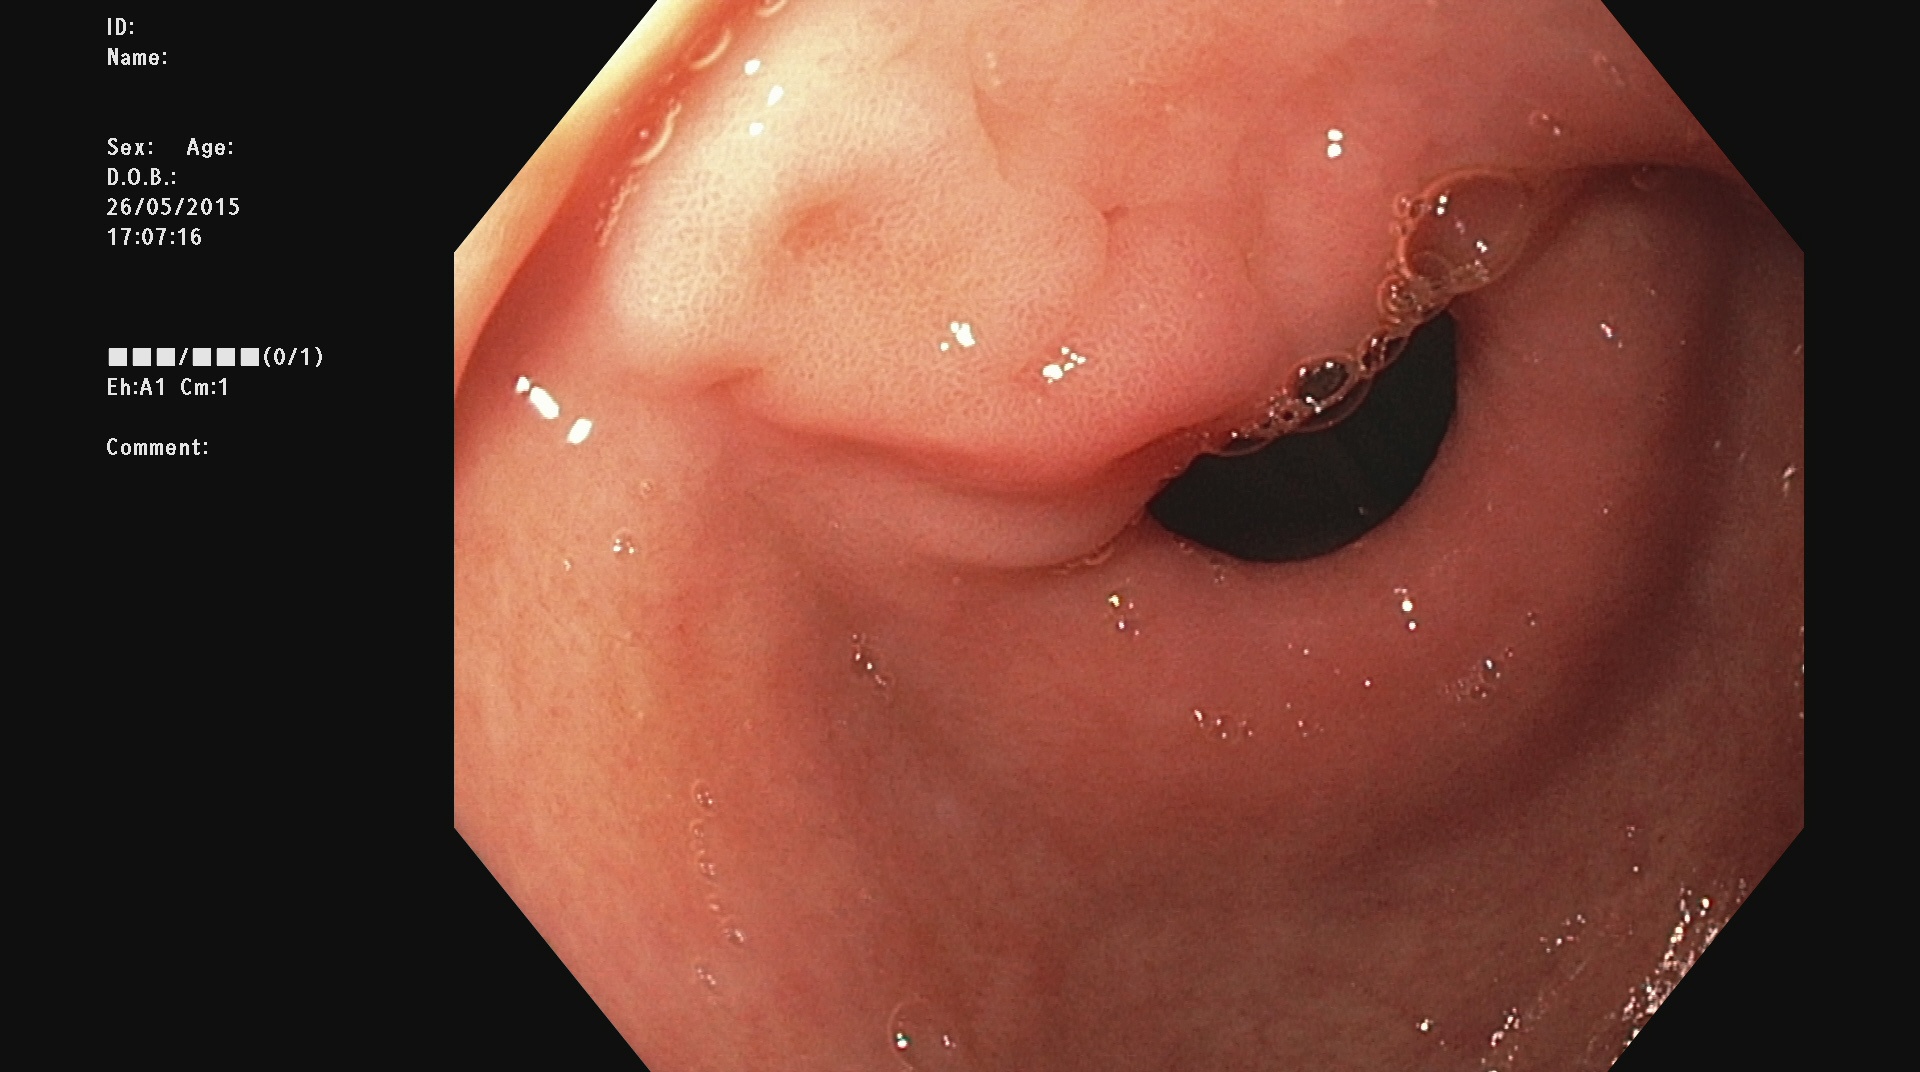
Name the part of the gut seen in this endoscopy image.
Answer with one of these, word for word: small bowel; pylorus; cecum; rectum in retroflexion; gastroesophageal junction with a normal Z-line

pylorus